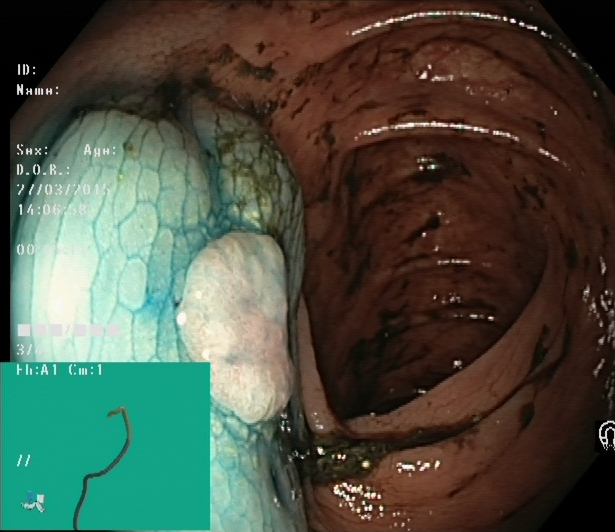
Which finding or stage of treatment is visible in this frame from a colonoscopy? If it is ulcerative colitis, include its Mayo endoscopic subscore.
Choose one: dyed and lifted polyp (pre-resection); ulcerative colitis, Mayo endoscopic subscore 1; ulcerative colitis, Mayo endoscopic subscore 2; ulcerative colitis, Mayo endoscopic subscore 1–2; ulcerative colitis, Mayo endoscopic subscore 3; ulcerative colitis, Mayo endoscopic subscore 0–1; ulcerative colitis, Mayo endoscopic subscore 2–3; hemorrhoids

dyed and lifted polyp (pre-resection)